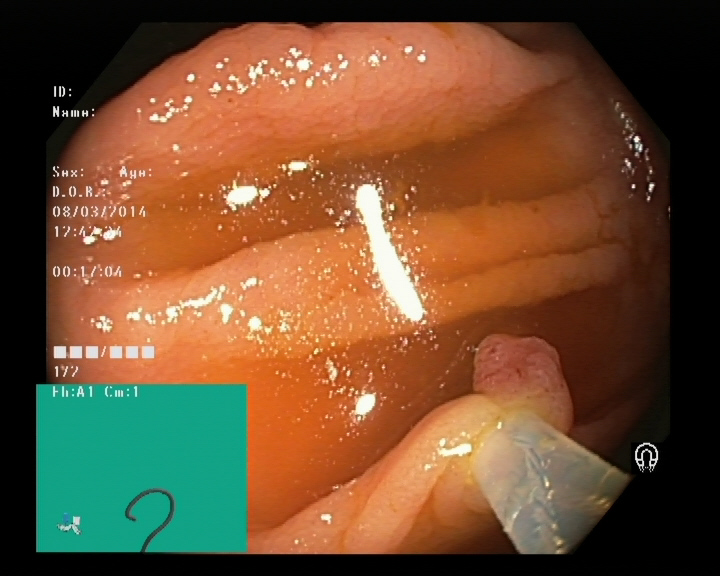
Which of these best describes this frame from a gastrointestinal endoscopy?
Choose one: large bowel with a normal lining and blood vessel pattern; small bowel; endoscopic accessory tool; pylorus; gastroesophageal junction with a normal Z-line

endoscopic accessory tool